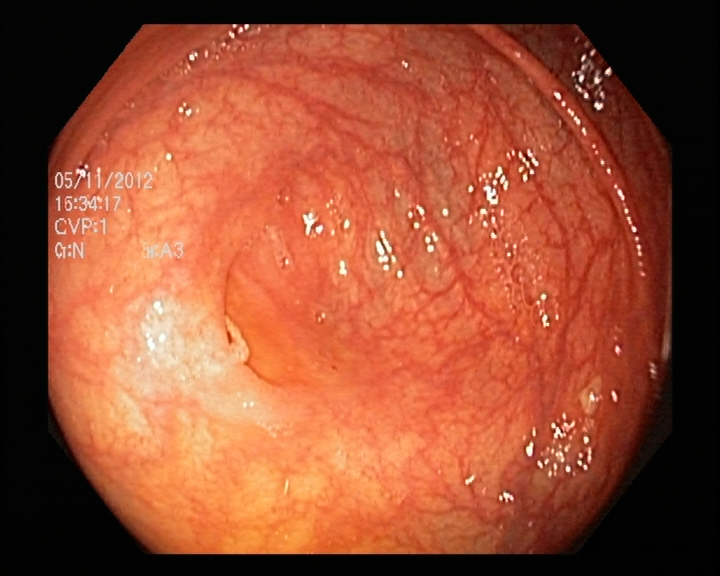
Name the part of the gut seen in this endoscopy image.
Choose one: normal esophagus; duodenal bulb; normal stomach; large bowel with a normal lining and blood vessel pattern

large bowel with a normal lining and blood vessel pattern